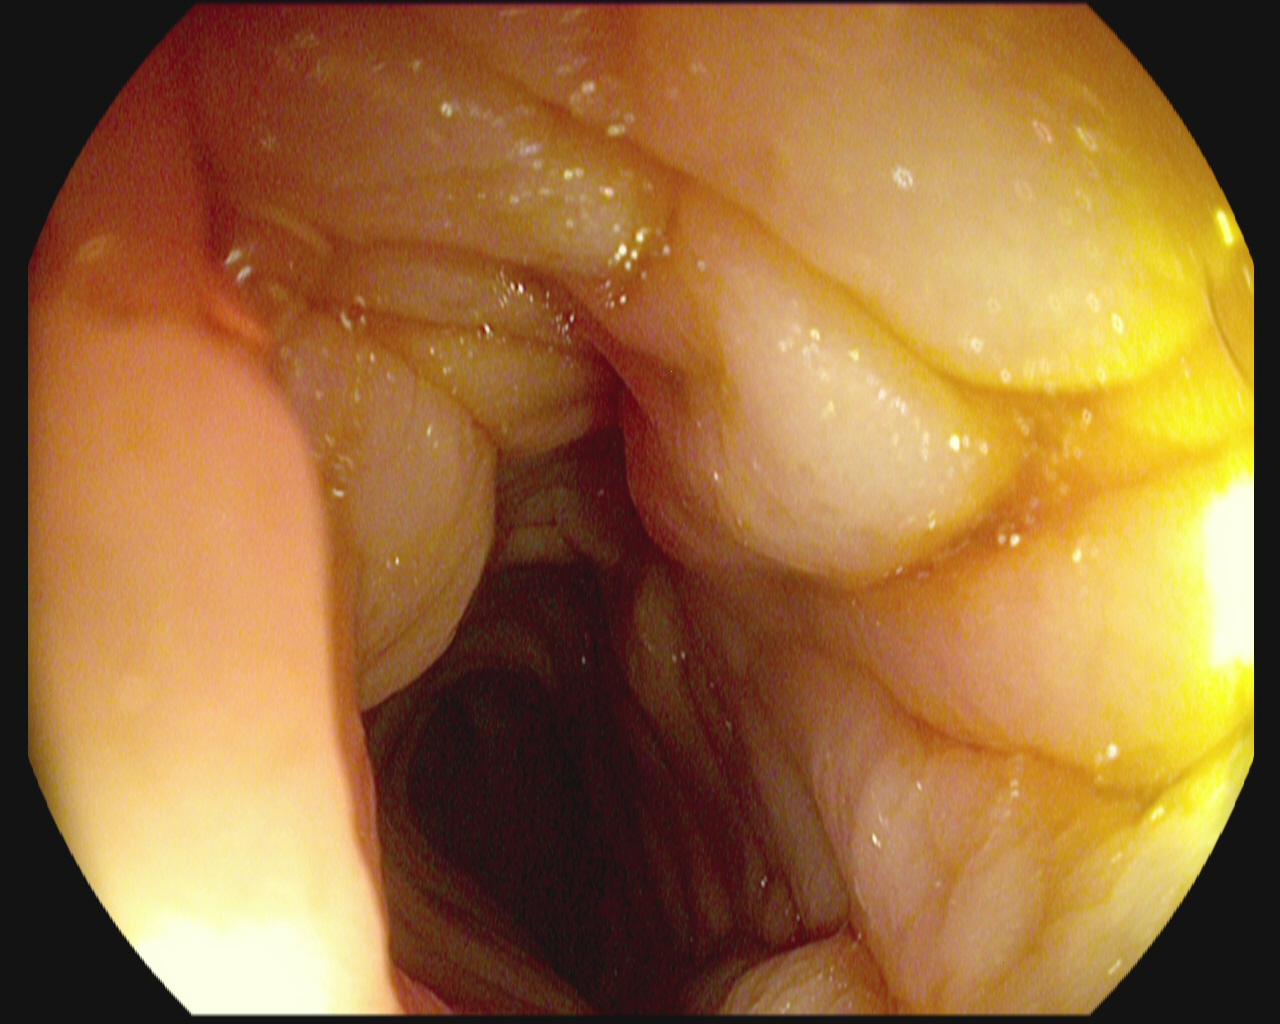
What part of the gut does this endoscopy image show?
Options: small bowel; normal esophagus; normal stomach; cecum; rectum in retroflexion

small bowel